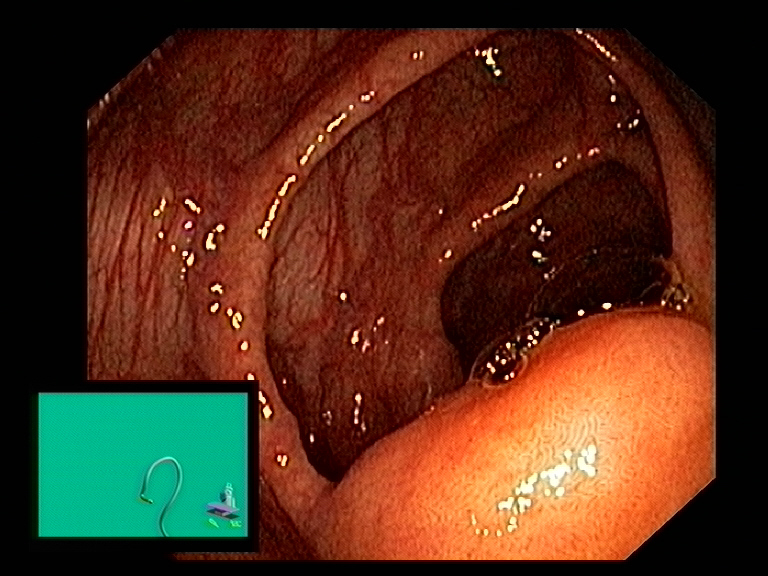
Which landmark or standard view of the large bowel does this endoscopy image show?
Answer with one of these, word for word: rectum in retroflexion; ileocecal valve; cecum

ileocecal valve